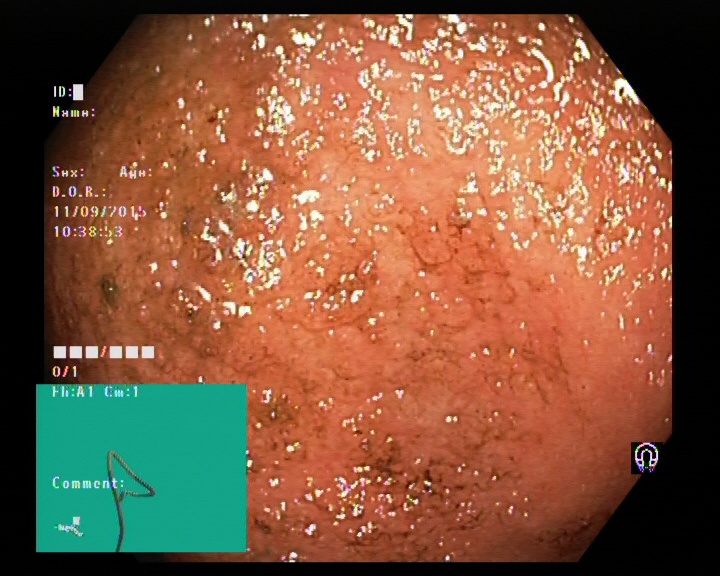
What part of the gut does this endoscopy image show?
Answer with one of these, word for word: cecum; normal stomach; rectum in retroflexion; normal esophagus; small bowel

small bowel